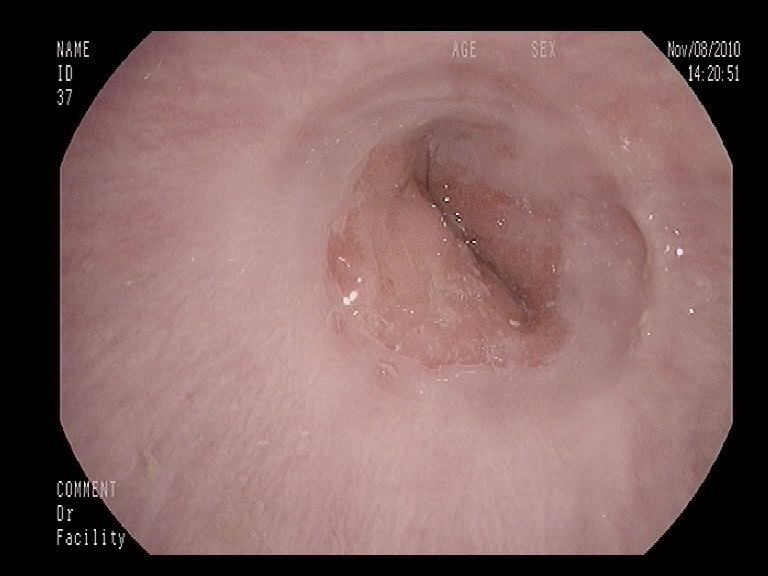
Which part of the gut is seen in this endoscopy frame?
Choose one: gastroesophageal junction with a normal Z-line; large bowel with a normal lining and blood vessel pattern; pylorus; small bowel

gastroesophageal junction with a normal Z-line